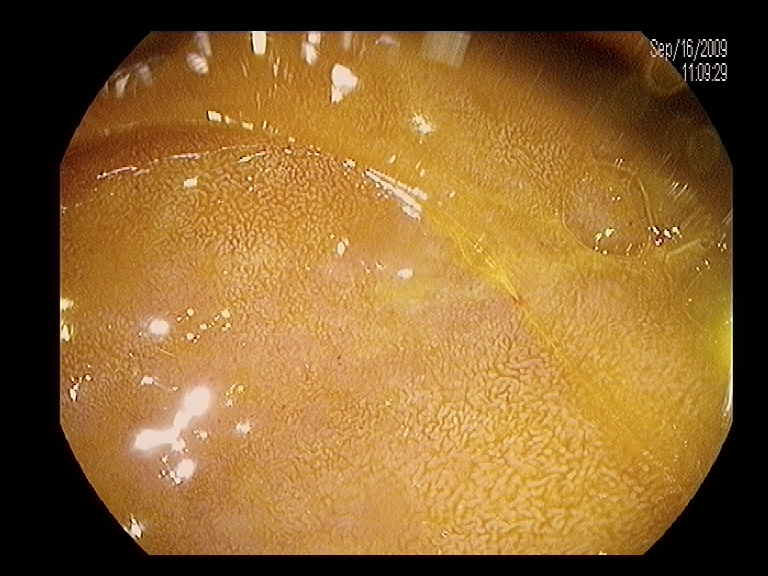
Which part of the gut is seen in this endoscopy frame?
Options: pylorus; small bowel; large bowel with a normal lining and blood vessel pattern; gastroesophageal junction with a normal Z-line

small bowel